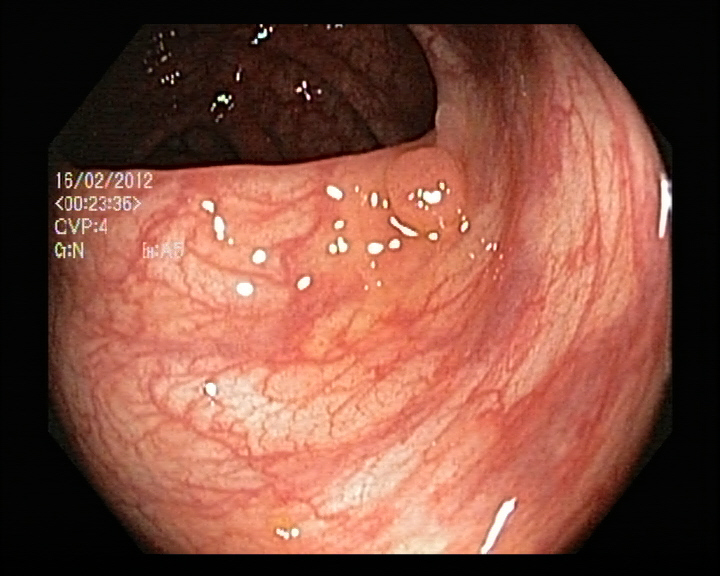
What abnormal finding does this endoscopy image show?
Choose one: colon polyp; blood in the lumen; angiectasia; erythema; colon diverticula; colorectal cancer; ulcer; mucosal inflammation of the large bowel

colon polyp